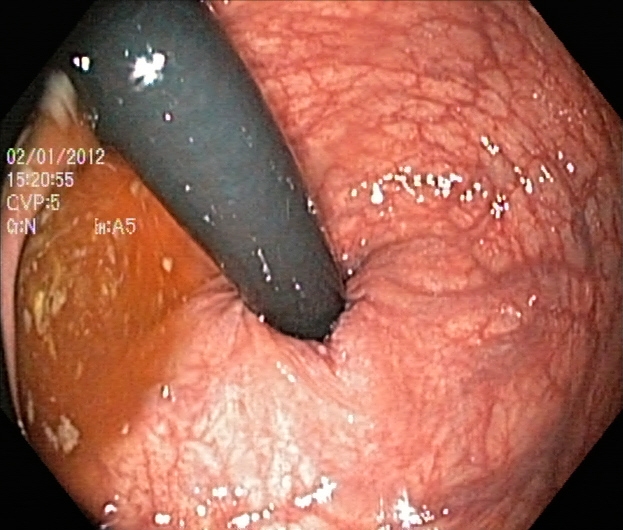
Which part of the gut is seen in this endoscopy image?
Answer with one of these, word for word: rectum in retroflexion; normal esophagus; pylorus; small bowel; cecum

rectum in retroflexion